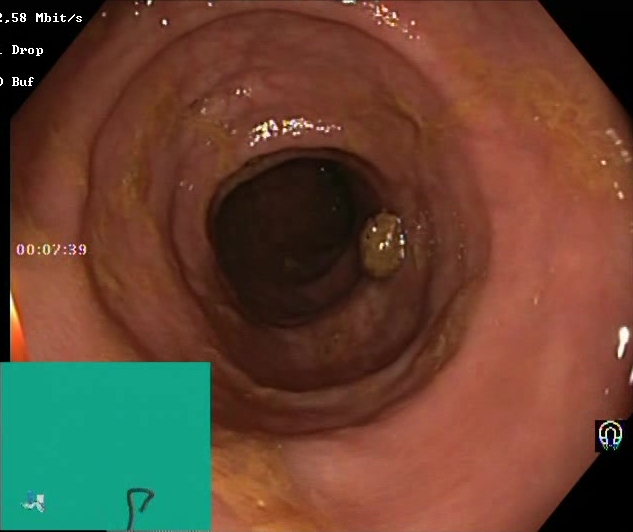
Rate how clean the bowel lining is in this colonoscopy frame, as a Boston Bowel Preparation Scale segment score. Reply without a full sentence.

Boston Bowel Preparation Scale score 2–3 (adequate preparation)